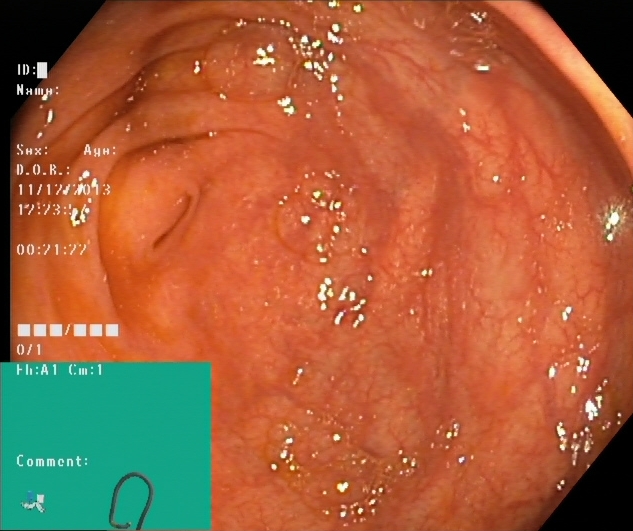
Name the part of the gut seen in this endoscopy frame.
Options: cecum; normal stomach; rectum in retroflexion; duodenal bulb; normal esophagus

cecum